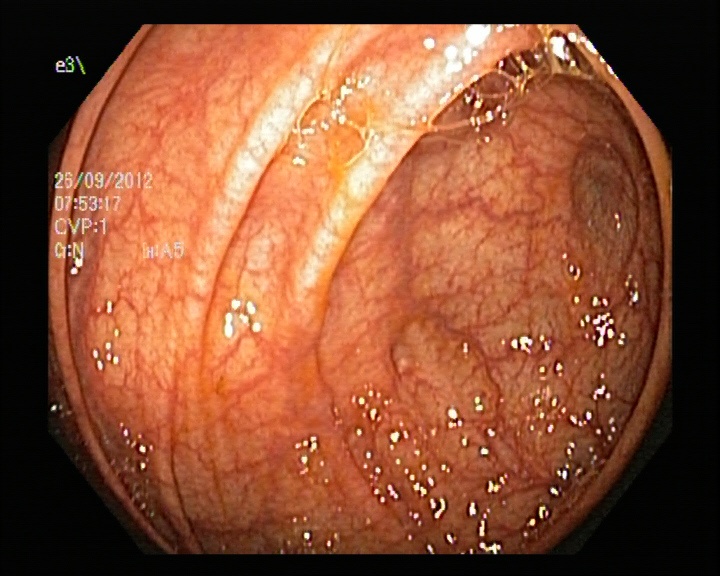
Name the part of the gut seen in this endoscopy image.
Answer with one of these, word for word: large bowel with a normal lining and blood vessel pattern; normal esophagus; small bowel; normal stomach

large bowel with a normal lining and blood vessel pattern